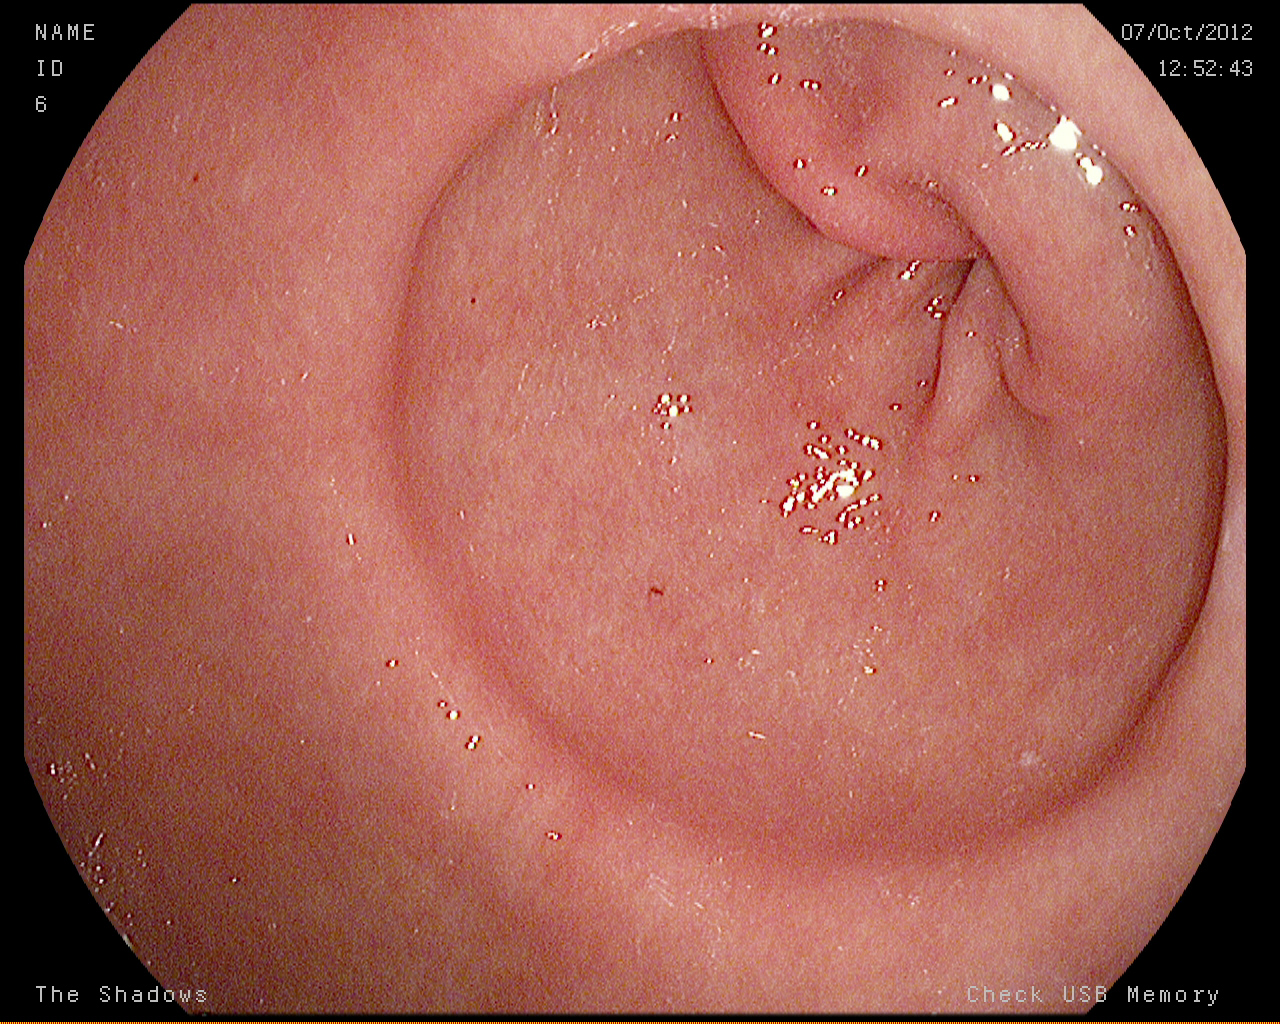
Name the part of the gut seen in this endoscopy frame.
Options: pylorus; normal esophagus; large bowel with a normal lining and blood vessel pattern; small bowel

pylorus